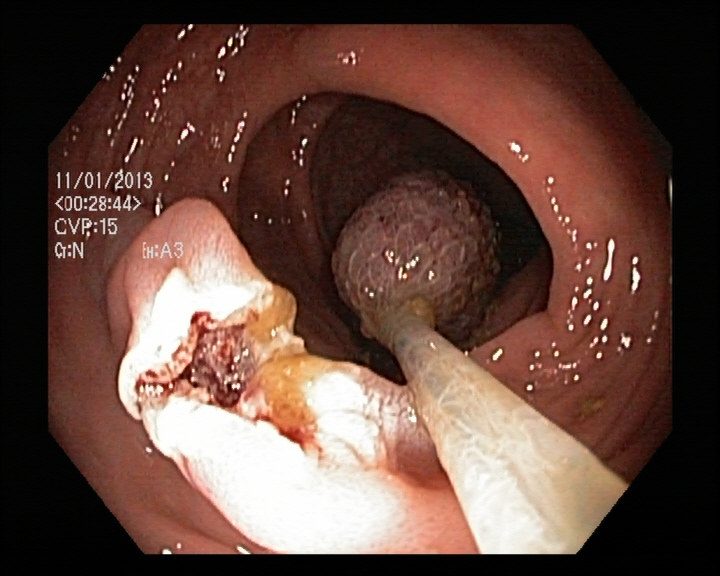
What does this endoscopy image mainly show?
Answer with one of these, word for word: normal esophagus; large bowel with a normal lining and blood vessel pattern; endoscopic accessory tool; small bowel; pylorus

endoscopic accessory tool